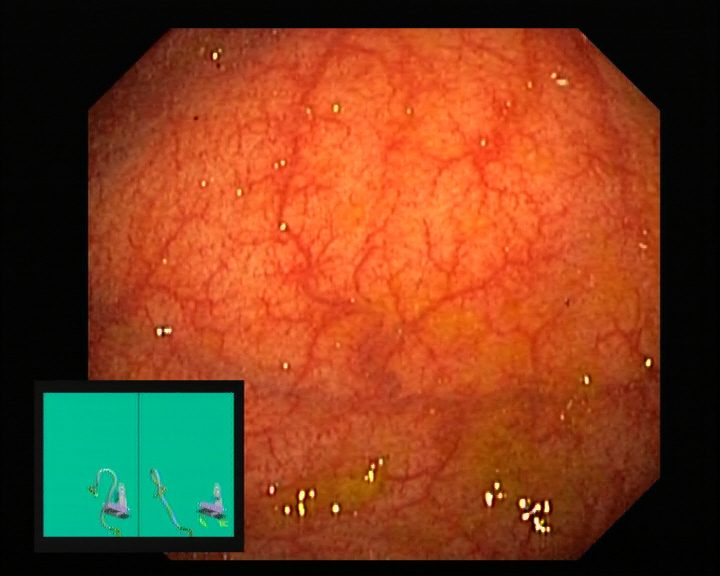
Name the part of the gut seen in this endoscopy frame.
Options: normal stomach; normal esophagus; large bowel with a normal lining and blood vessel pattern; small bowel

large bowel with a normal lining and blood vessel pattern